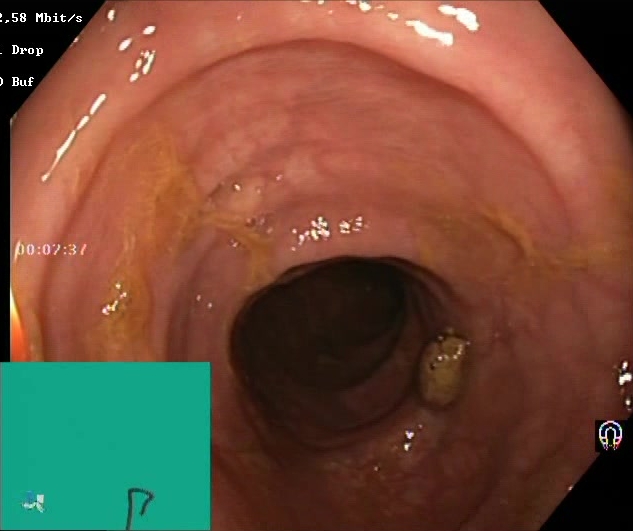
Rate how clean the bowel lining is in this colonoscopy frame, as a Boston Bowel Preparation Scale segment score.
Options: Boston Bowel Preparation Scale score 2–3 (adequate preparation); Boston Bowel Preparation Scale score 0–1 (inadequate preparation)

Boston Bowel Preparation Scale score 2–3 (adequate preparation)